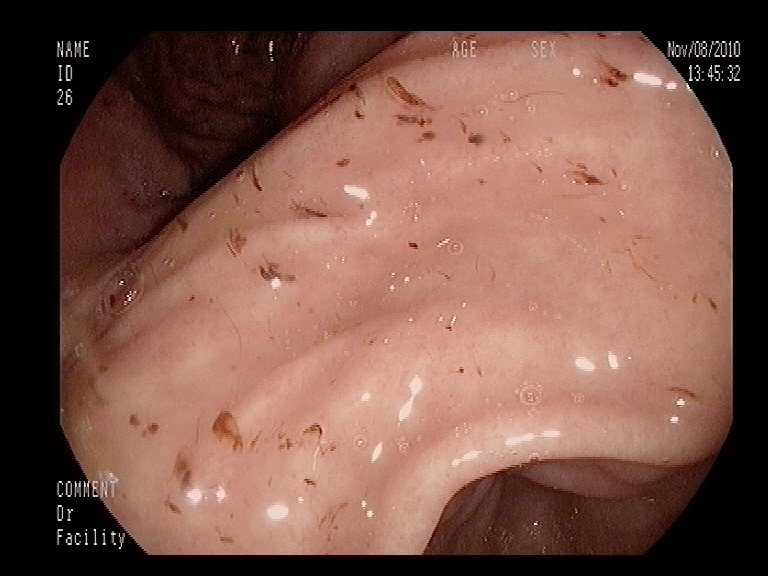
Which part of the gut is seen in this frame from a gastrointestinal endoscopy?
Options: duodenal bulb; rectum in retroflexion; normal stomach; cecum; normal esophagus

normal stomach